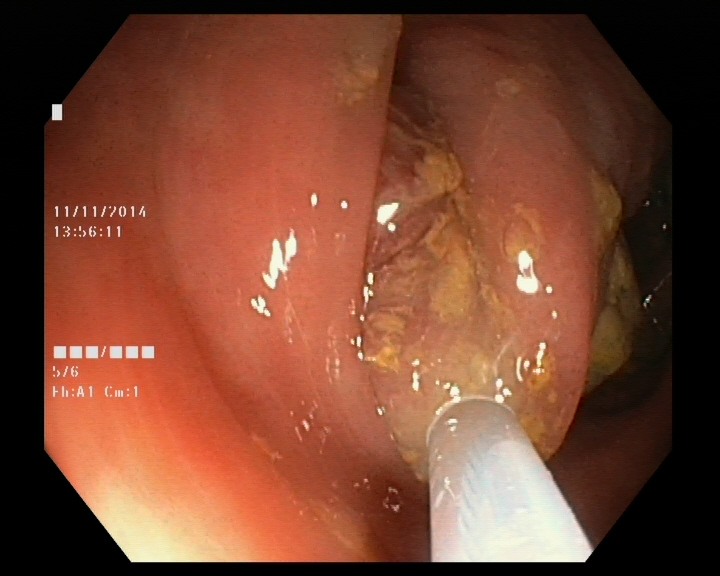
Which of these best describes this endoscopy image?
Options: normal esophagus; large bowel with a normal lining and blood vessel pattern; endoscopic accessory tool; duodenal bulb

endoscopic accessory tool